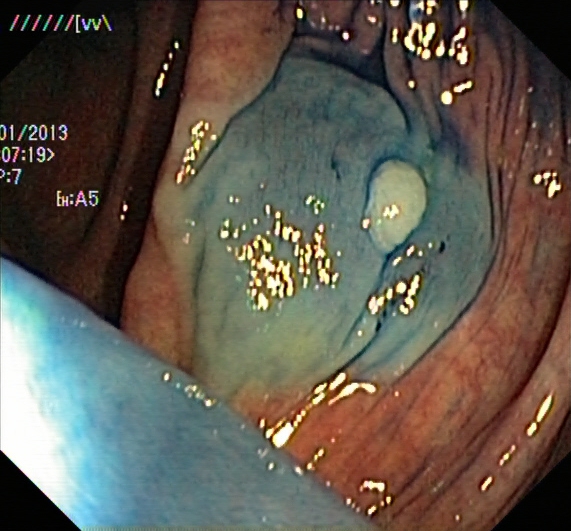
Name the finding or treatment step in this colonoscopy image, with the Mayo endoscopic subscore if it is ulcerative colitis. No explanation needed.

dyed and lifted polyp (pre-resection)